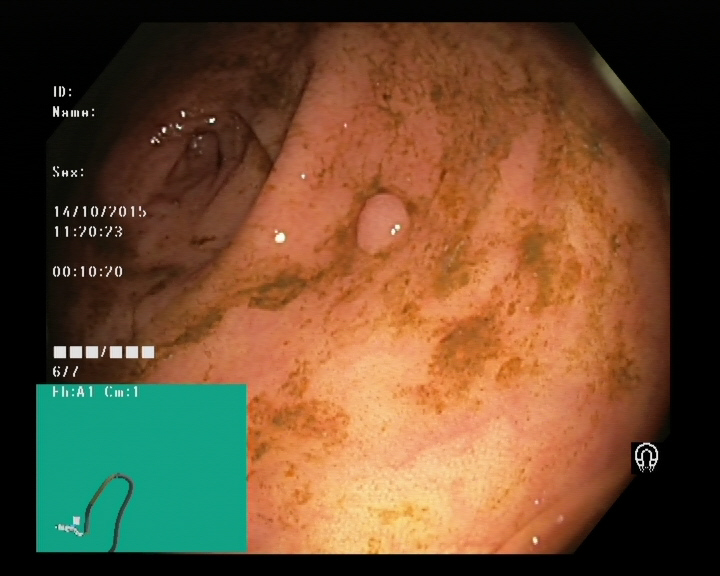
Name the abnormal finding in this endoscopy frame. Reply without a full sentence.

colon polyp